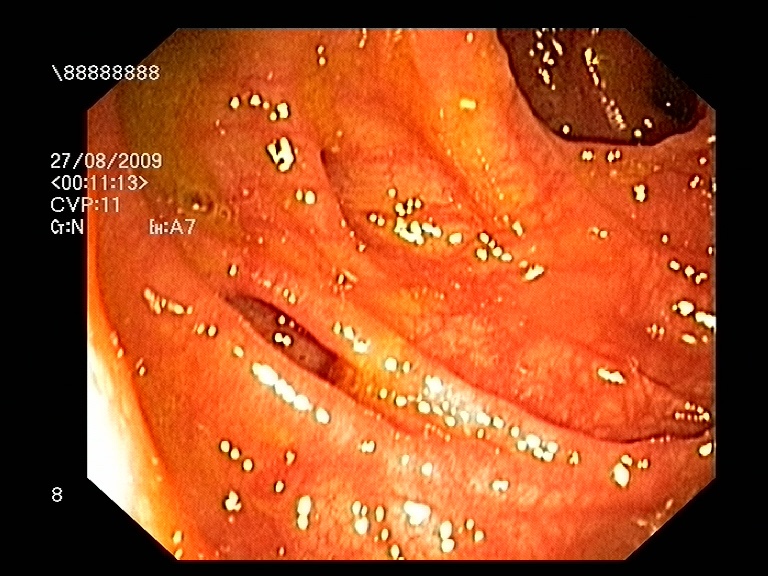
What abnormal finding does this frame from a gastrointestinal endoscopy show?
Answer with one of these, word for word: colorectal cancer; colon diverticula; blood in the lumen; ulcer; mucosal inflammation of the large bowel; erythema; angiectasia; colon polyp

colon diverticula